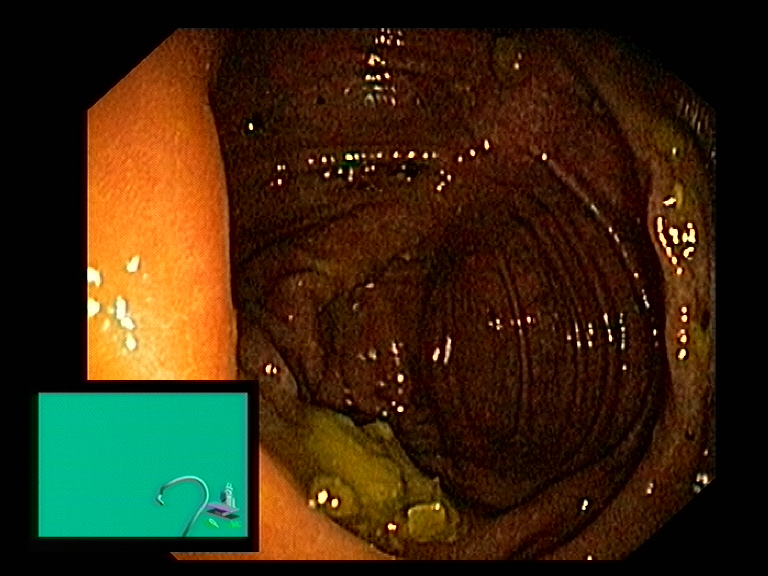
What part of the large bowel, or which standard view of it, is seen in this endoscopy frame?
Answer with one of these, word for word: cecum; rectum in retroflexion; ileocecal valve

ileocecal valve